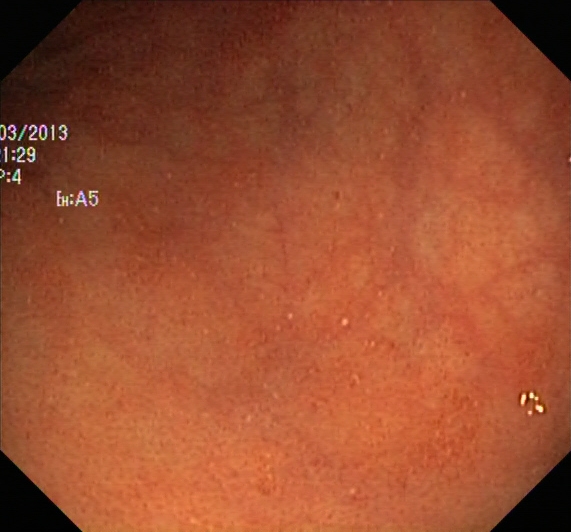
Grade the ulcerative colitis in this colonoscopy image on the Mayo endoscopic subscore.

ulcerative colitis, Mayo endoscopic subscore 1